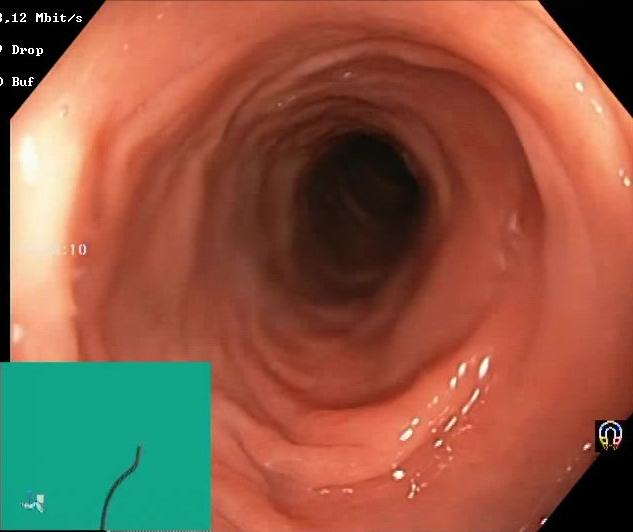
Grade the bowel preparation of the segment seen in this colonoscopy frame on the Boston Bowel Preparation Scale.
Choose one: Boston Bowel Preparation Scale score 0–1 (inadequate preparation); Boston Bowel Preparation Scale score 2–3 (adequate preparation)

Boston Bowel Preparation Scale score 2–3 (adequate preparation)